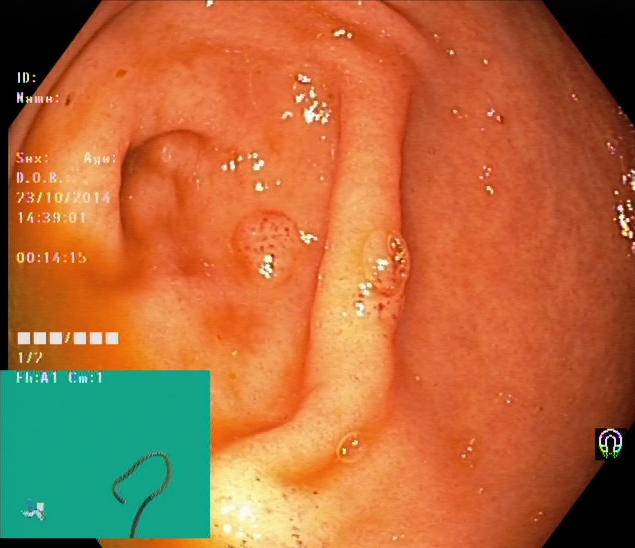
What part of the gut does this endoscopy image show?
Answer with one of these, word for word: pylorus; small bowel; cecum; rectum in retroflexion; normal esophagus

cecum